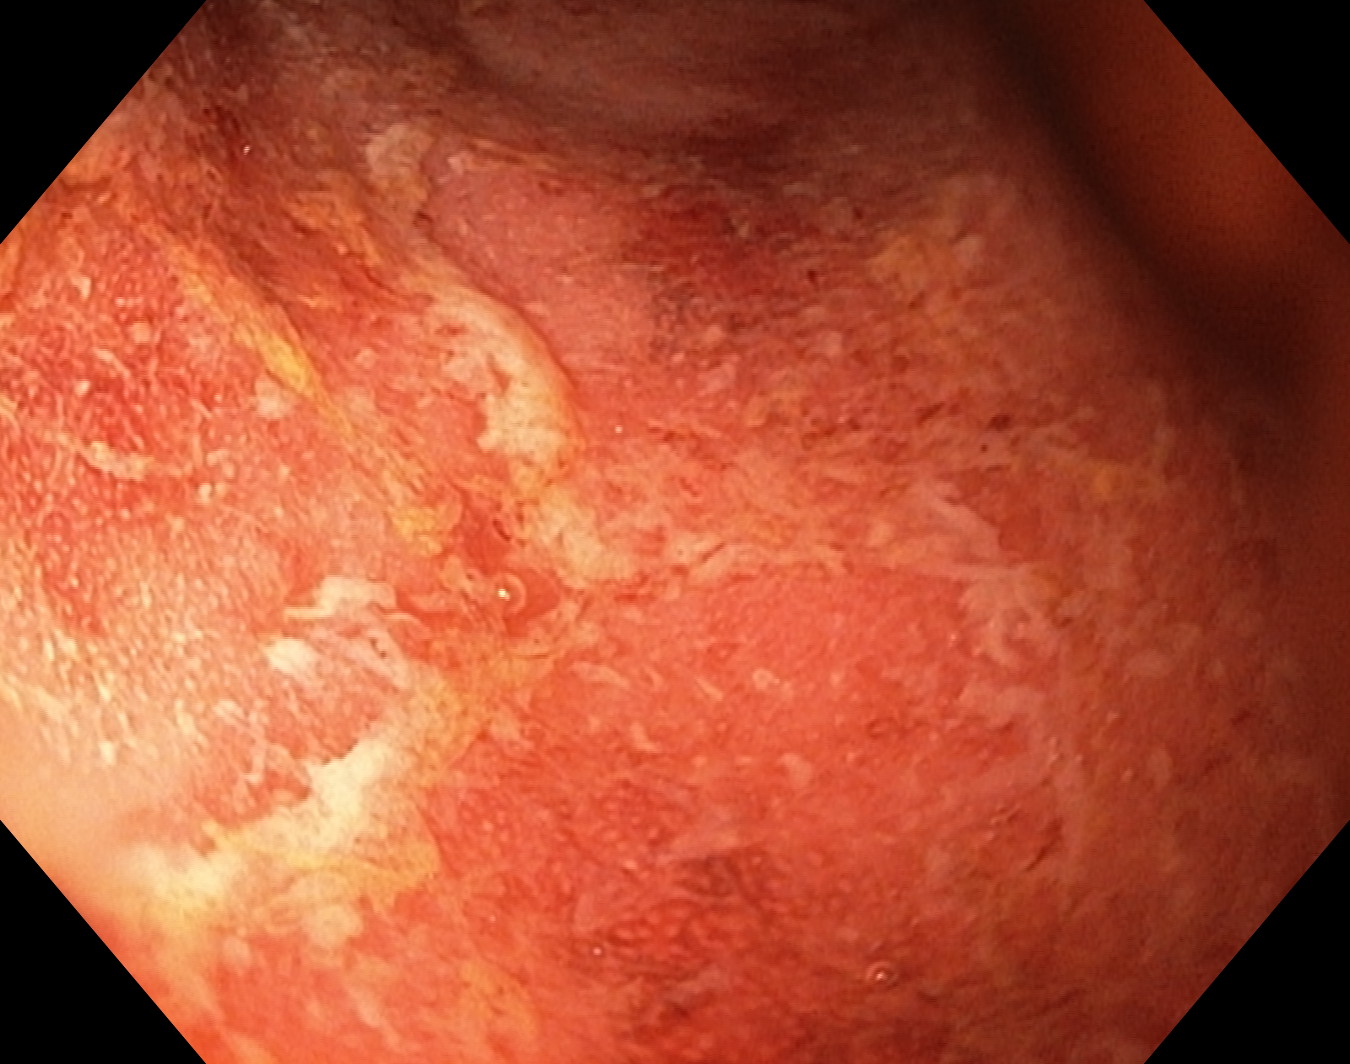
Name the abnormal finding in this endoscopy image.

mucosal inflammation of the large bowel